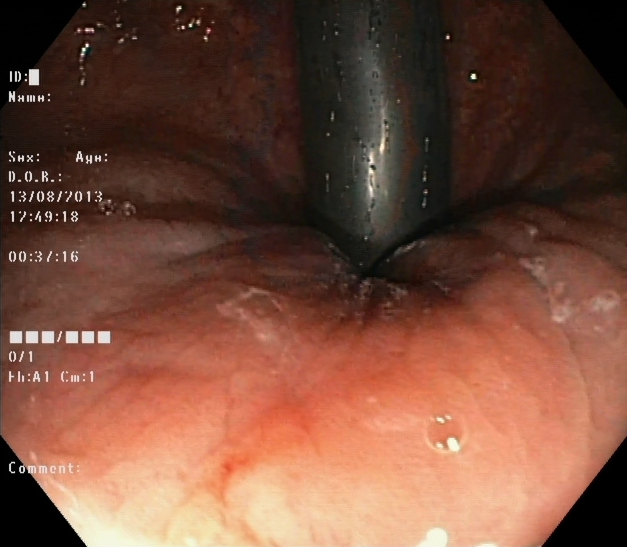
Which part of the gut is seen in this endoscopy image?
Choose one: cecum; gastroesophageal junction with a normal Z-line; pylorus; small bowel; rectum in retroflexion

rectum in retroflexion